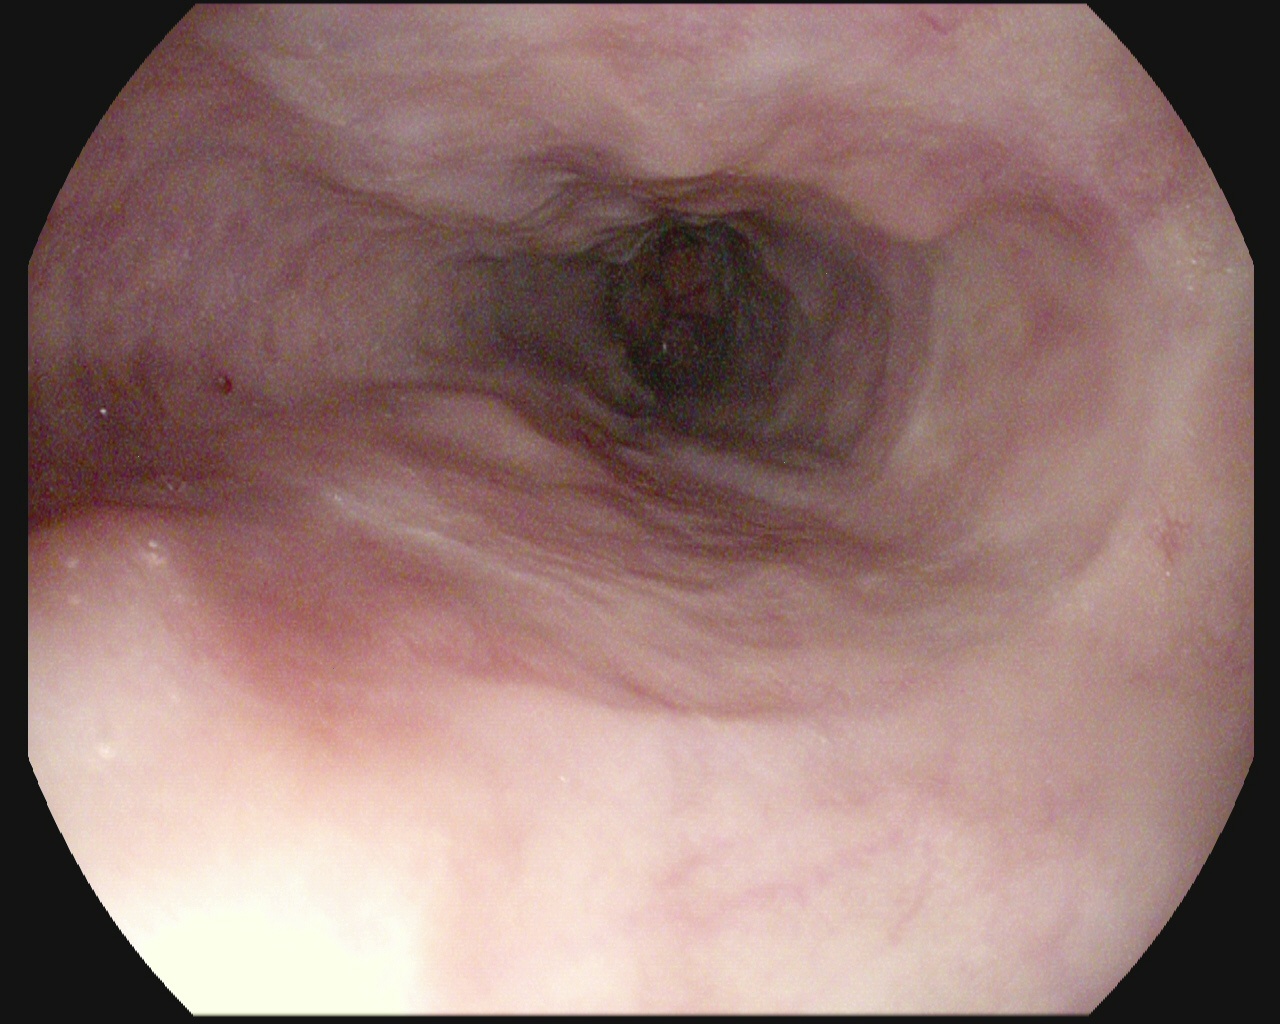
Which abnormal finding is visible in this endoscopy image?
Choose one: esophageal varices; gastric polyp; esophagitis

esophageal varices